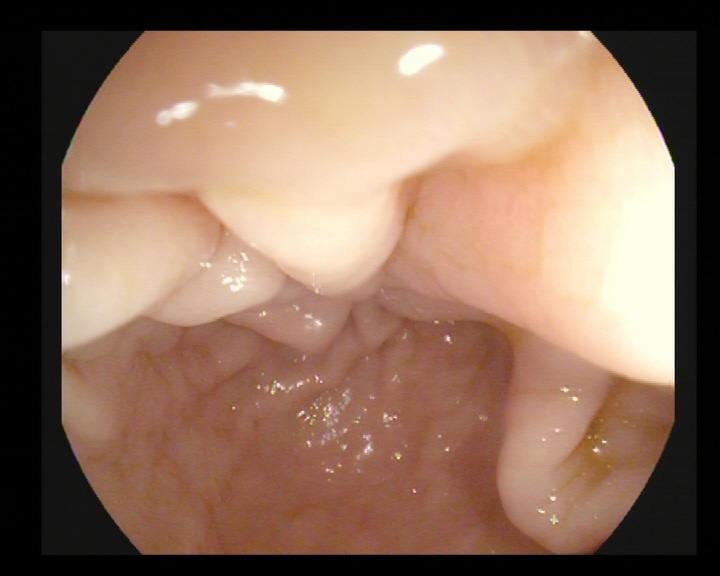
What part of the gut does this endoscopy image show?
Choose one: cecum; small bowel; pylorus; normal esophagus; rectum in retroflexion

pylorus